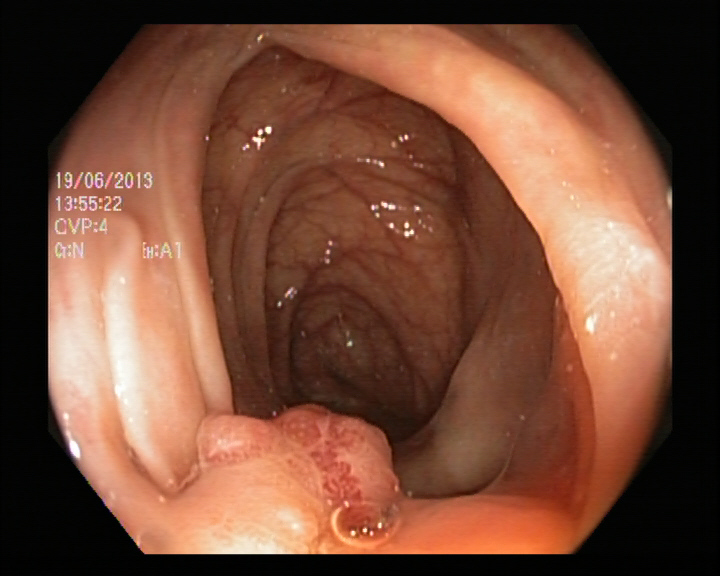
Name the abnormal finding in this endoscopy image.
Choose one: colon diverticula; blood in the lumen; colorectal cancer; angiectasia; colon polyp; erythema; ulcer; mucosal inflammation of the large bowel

colon polyp